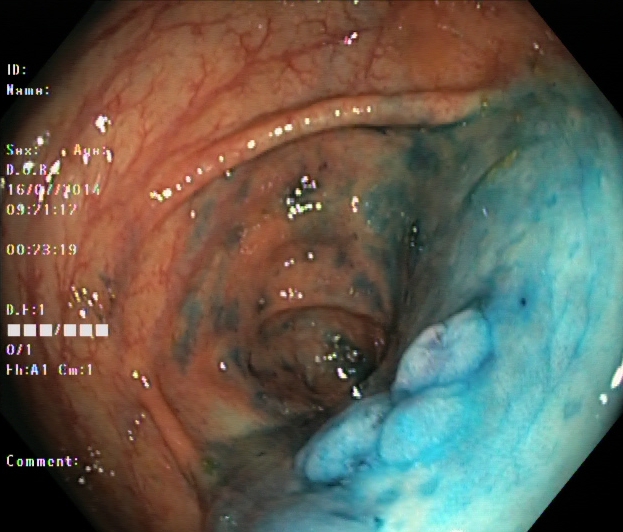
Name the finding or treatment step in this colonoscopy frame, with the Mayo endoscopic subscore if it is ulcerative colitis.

dyed and lifted polyp (pre-resection)